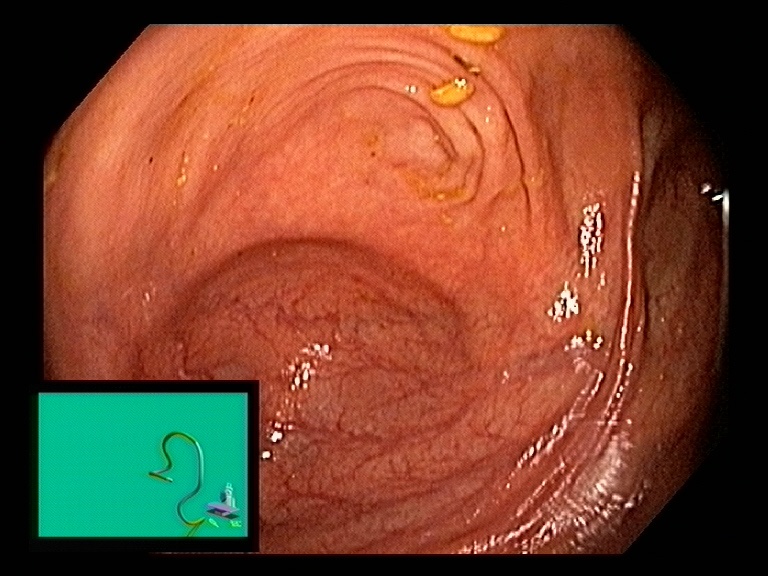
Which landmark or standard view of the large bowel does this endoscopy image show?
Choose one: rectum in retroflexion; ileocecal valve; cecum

cecum